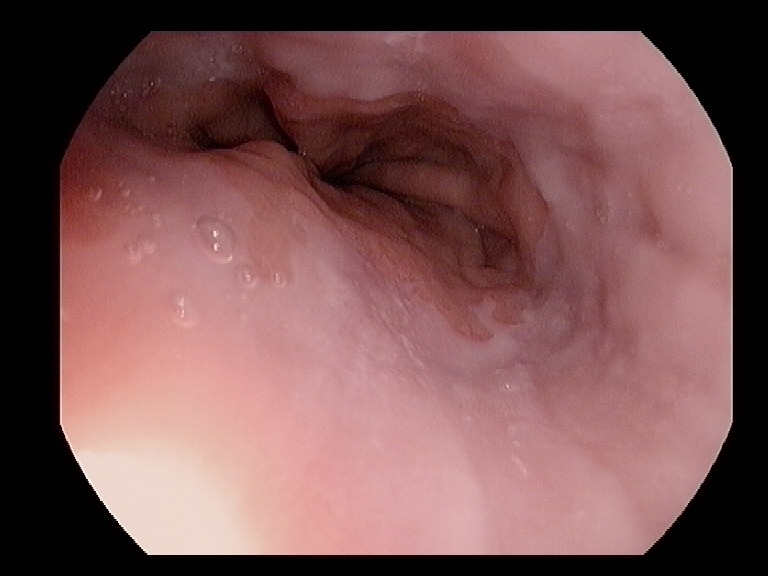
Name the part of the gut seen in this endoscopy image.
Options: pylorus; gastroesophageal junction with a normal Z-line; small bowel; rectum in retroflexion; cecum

gastroesophageal junction with a normal Z-line